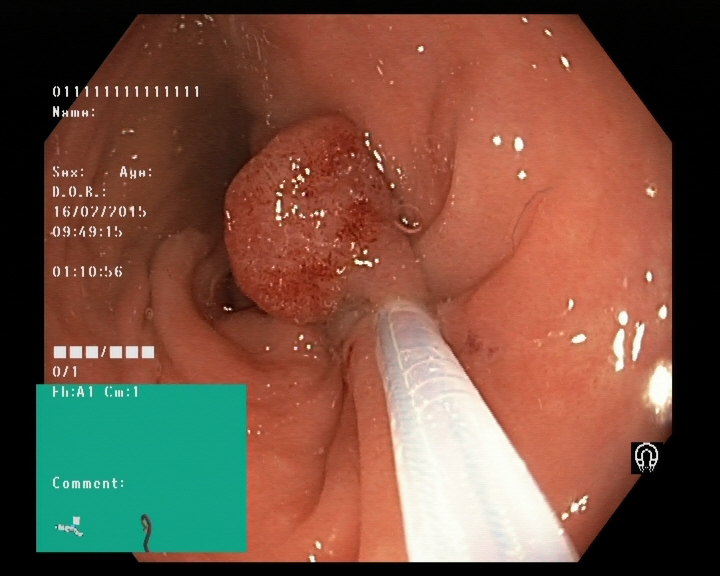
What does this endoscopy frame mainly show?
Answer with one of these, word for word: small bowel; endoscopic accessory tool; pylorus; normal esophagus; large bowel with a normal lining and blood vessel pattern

endoscopic accessory tool